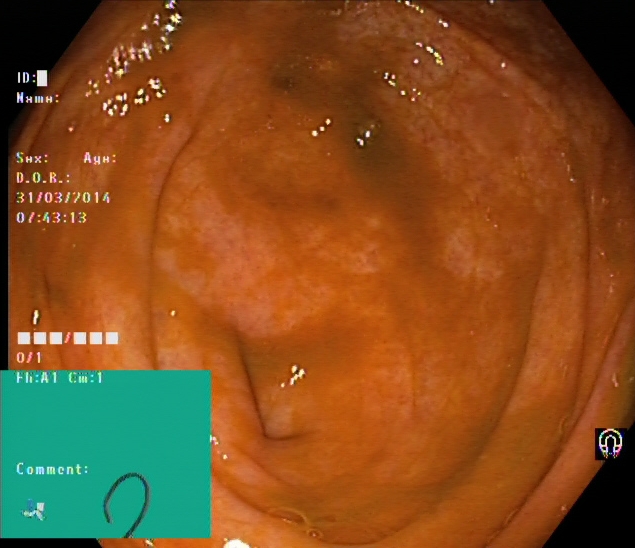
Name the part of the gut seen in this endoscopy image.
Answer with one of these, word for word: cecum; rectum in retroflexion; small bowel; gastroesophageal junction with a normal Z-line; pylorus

cecum